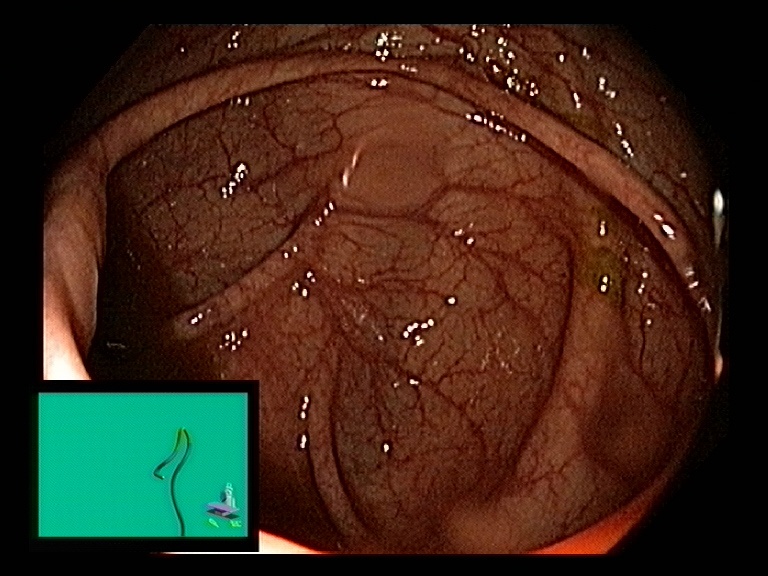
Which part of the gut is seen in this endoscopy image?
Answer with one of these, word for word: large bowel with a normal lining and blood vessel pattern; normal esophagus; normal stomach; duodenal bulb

large bowel with a normal lining and blood vessel pattern